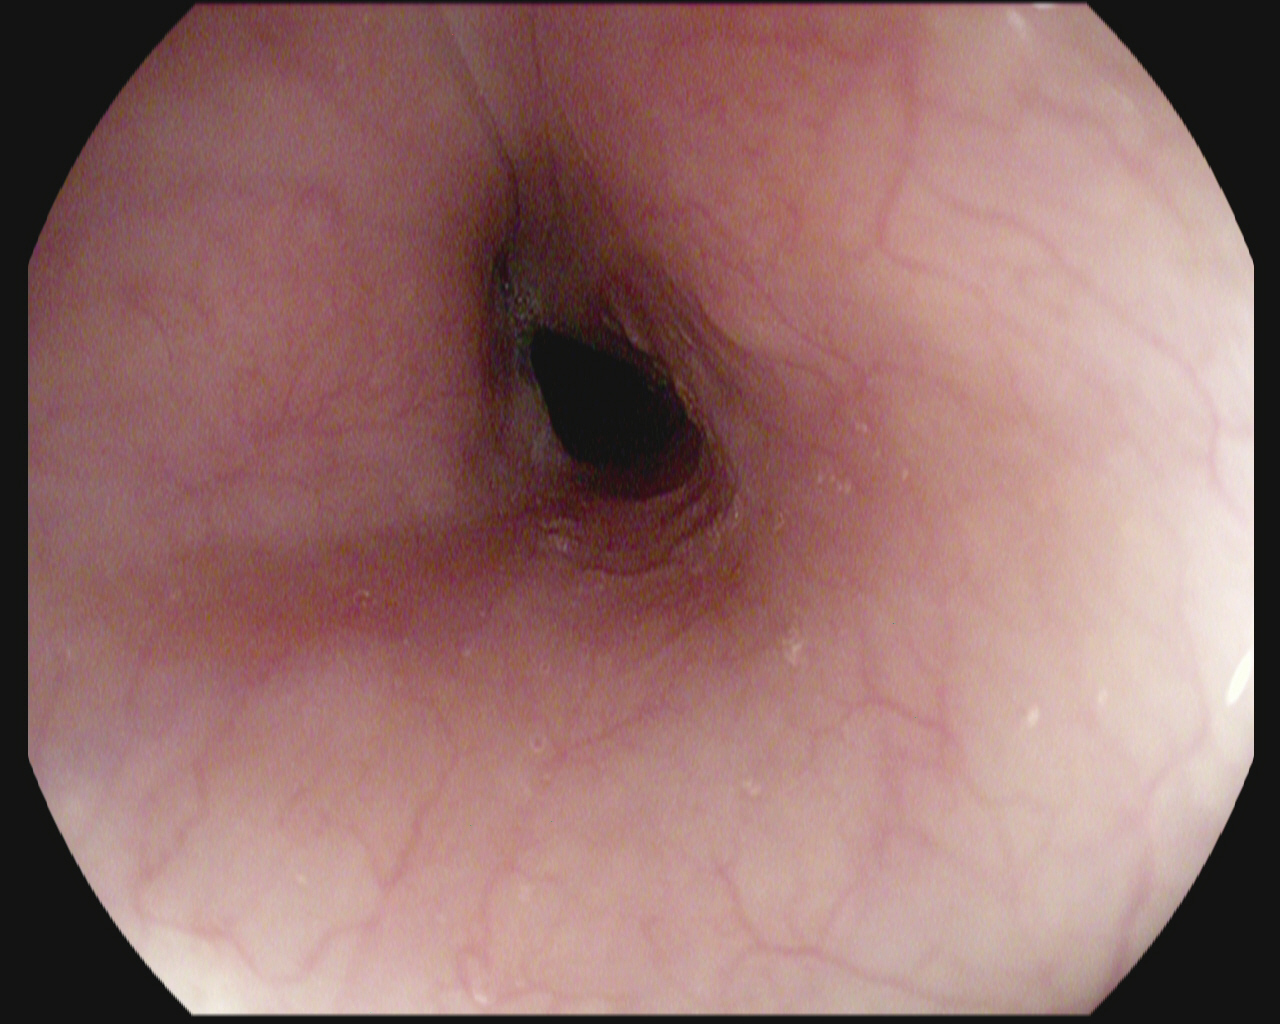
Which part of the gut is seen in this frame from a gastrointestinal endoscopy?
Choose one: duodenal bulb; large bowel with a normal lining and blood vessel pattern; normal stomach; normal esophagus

normal esophagus